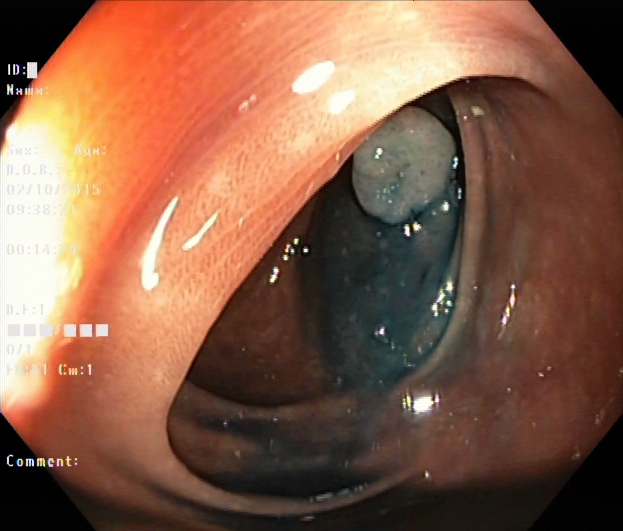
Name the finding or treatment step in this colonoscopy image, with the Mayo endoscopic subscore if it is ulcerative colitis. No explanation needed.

dyed and lifted polyp (pre-resection)